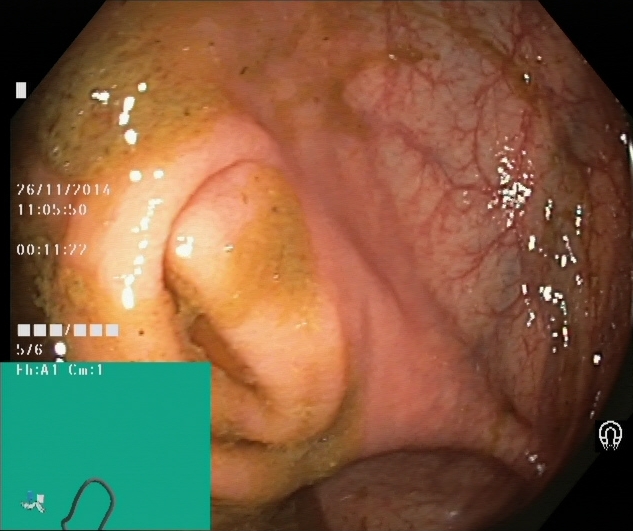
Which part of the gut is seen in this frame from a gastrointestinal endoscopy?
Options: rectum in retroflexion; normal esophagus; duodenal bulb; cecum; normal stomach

cecum